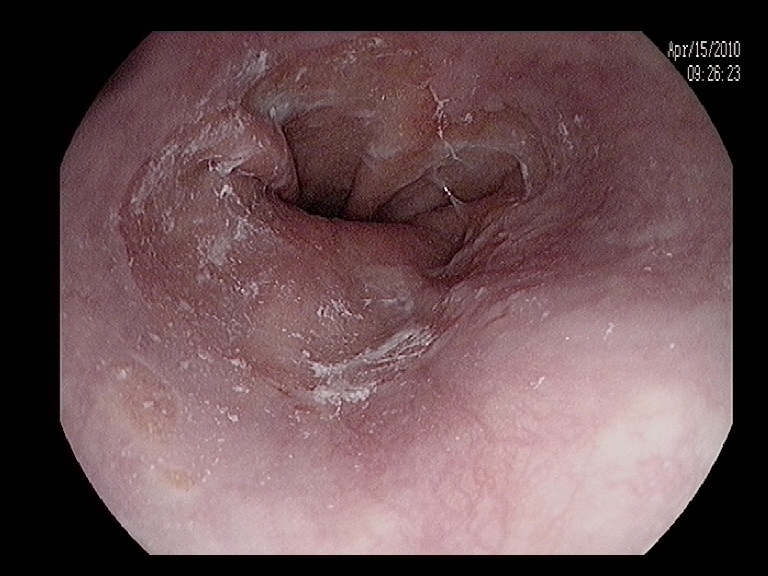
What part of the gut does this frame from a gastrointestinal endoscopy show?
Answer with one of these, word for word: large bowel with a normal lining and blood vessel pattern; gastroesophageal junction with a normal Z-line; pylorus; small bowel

gastroesophageal junction with a normal Z-line